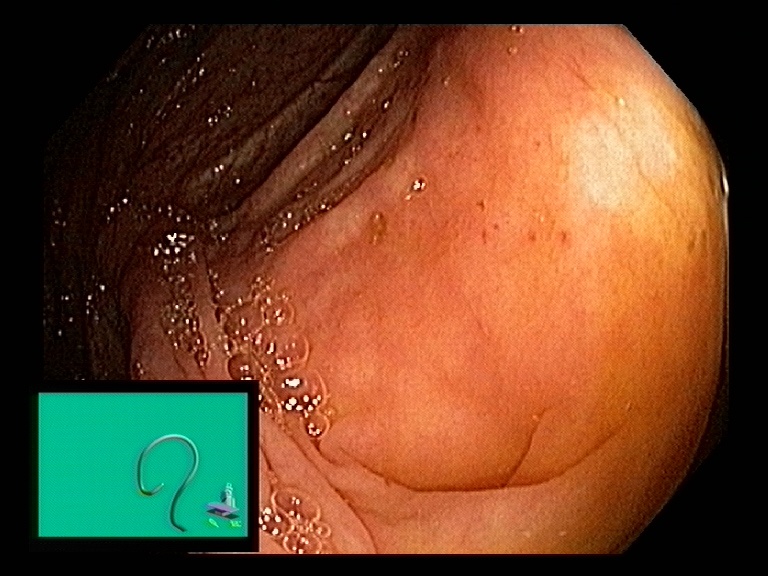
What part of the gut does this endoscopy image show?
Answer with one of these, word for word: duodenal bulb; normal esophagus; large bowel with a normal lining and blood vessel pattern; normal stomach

large bowel with a normal lining and blood vessel pattern